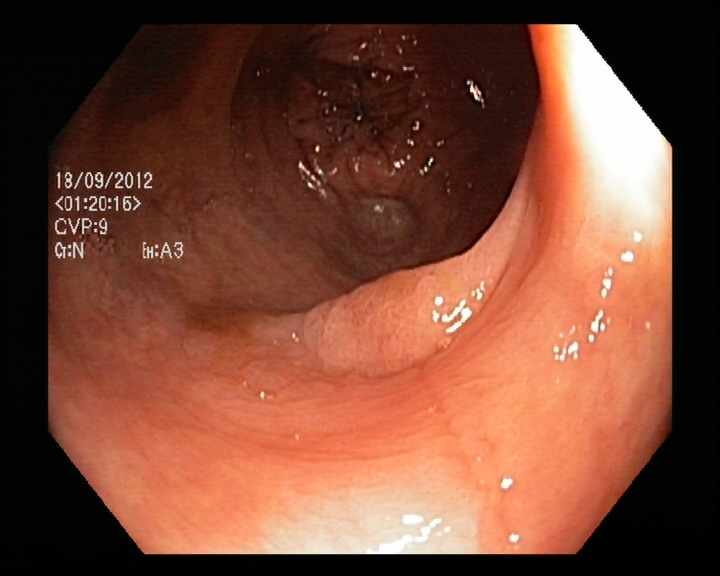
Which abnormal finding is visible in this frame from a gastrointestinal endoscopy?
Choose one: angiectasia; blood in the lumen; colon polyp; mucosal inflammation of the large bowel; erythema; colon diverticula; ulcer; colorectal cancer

colon polyp